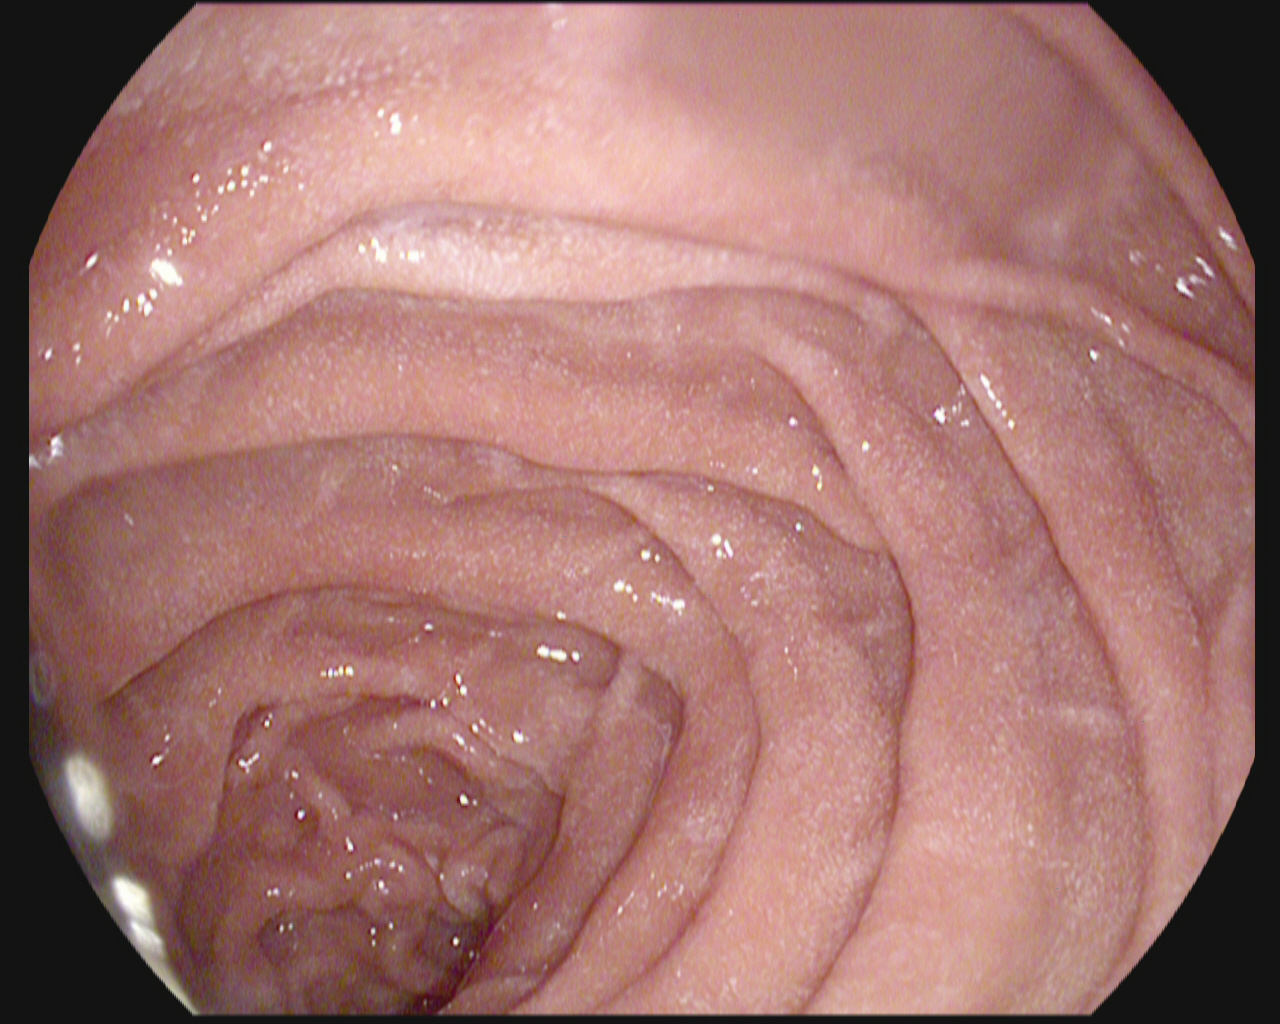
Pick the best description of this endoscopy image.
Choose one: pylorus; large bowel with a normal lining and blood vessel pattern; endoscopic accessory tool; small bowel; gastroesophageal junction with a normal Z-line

small bowel